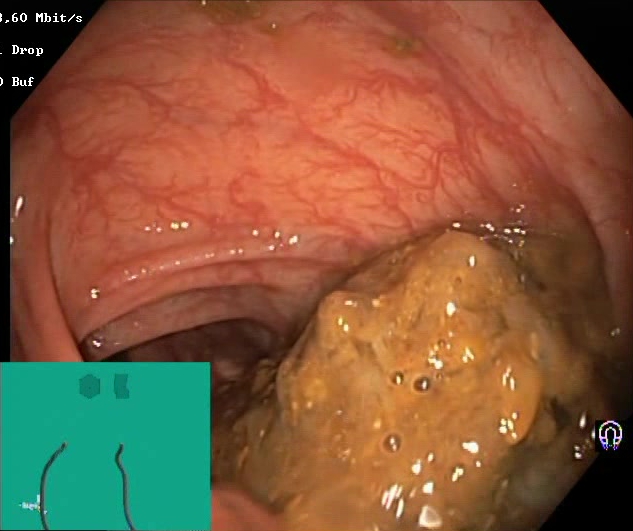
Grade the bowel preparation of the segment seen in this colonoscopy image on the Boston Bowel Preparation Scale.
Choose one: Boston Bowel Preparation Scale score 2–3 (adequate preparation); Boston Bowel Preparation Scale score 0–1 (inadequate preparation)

Boston Bowel Preparation Scale score 0–1 (inadequate preparation)